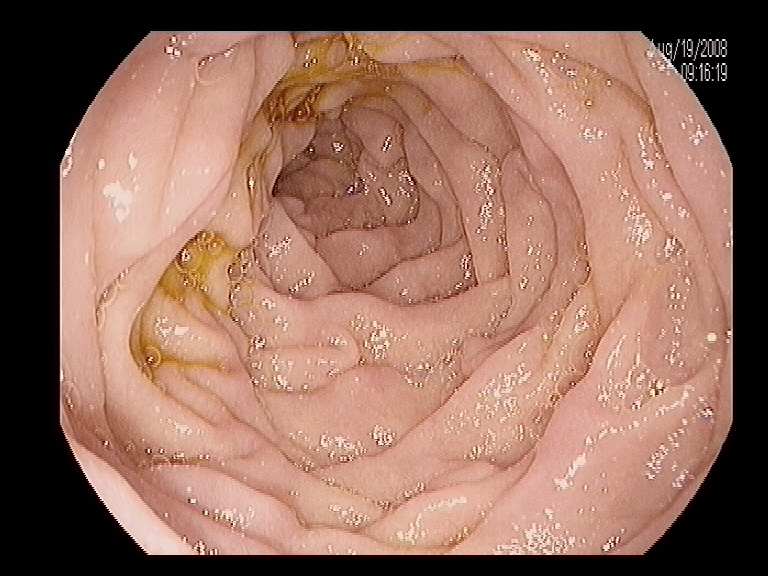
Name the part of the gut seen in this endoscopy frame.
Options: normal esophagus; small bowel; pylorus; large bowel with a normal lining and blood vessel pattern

small bowel